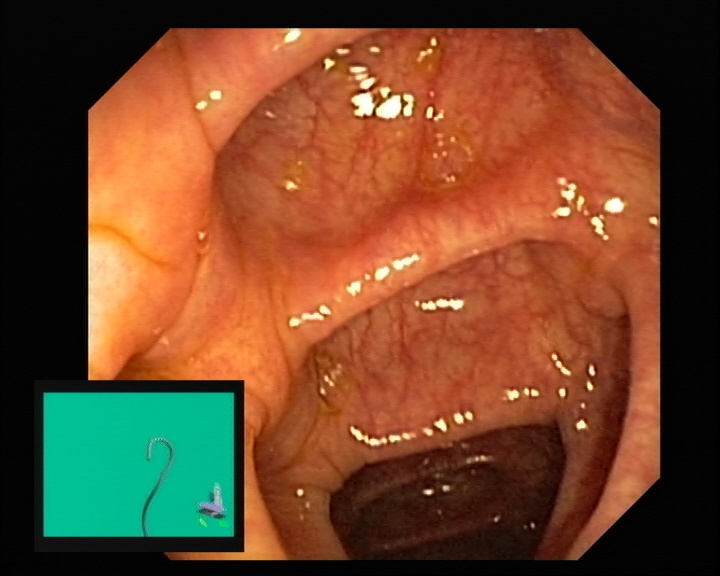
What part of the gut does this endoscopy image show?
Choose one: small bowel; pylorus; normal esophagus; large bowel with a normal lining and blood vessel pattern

large bowel with a normal lining and blood vessel pattern